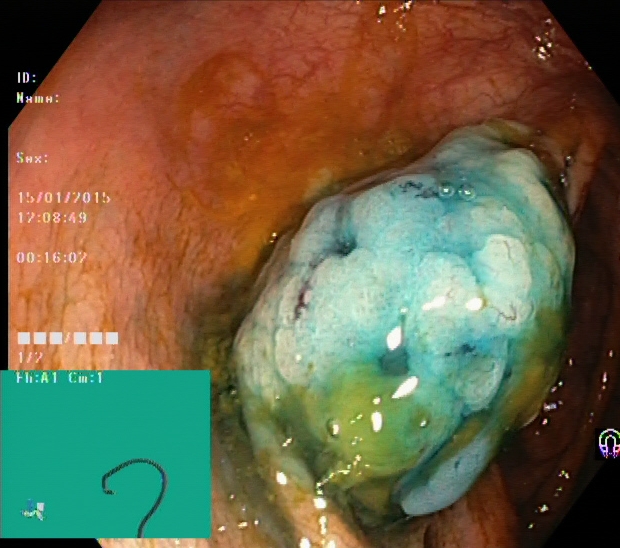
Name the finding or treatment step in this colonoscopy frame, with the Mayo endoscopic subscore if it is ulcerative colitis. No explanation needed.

dyed and lifted polyp (pre-resection)